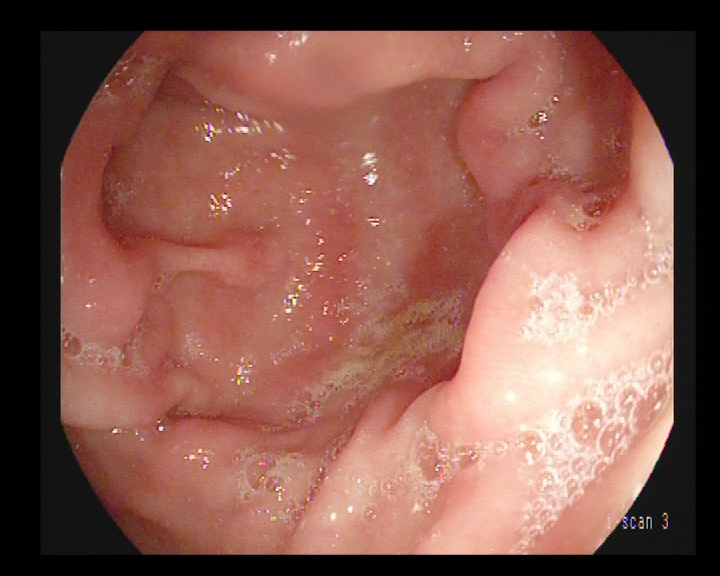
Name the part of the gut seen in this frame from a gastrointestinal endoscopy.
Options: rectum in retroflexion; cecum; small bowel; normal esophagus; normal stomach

normal stomach